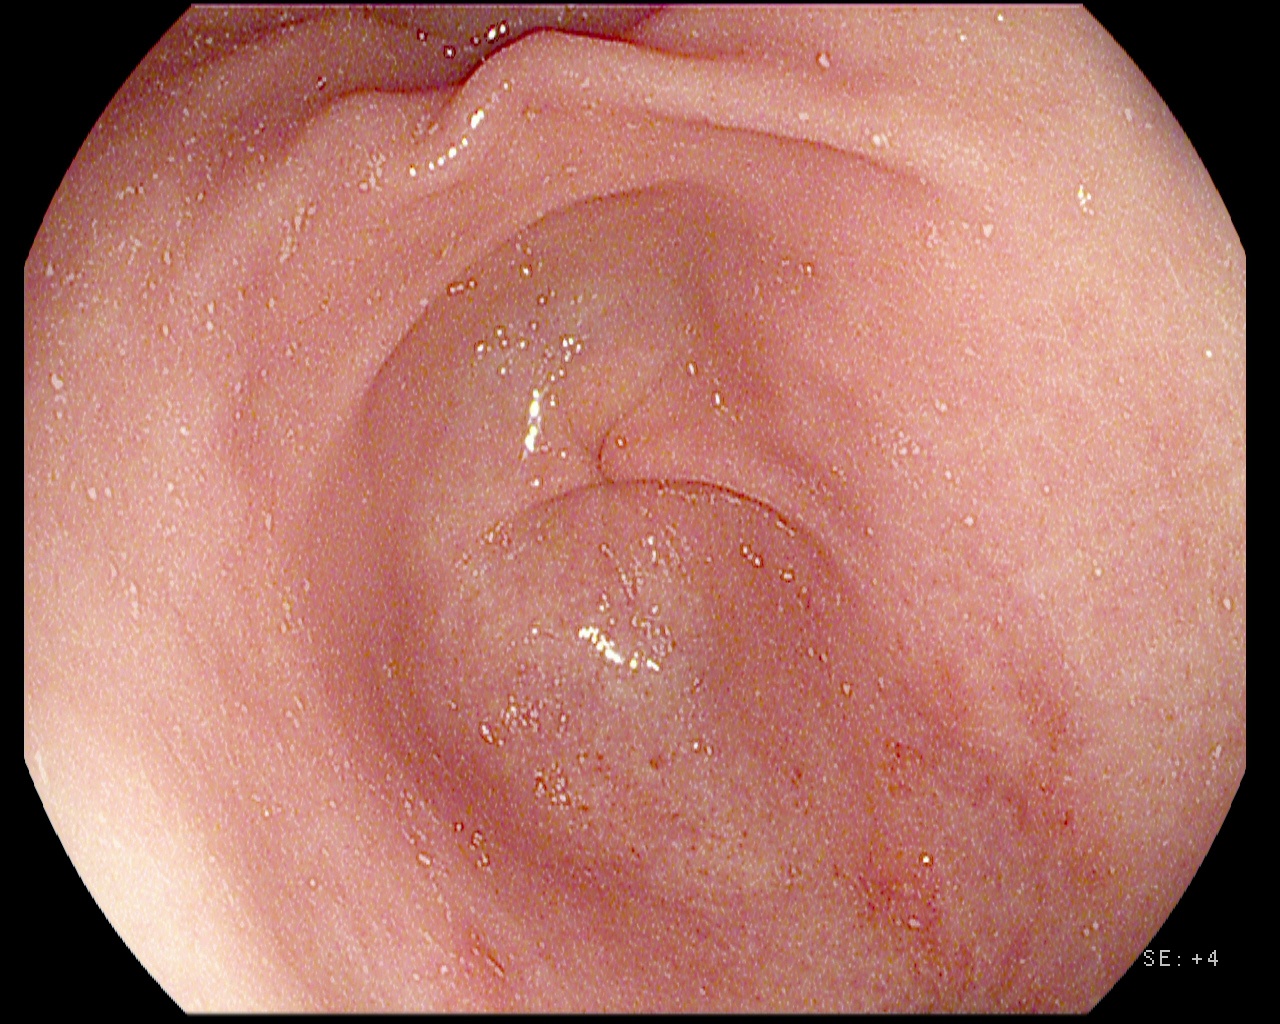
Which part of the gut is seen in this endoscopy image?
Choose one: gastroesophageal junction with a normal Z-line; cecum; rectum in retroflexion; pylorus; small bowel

pylorus